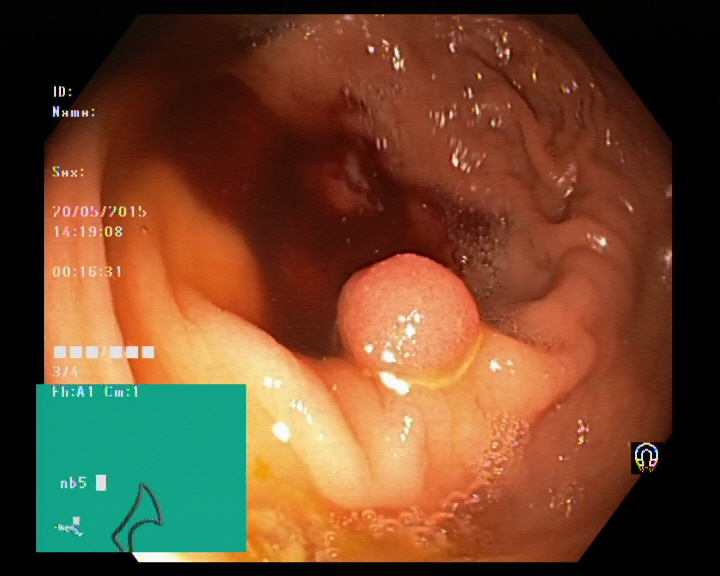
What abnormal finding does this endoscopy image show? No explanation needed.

colon polyp